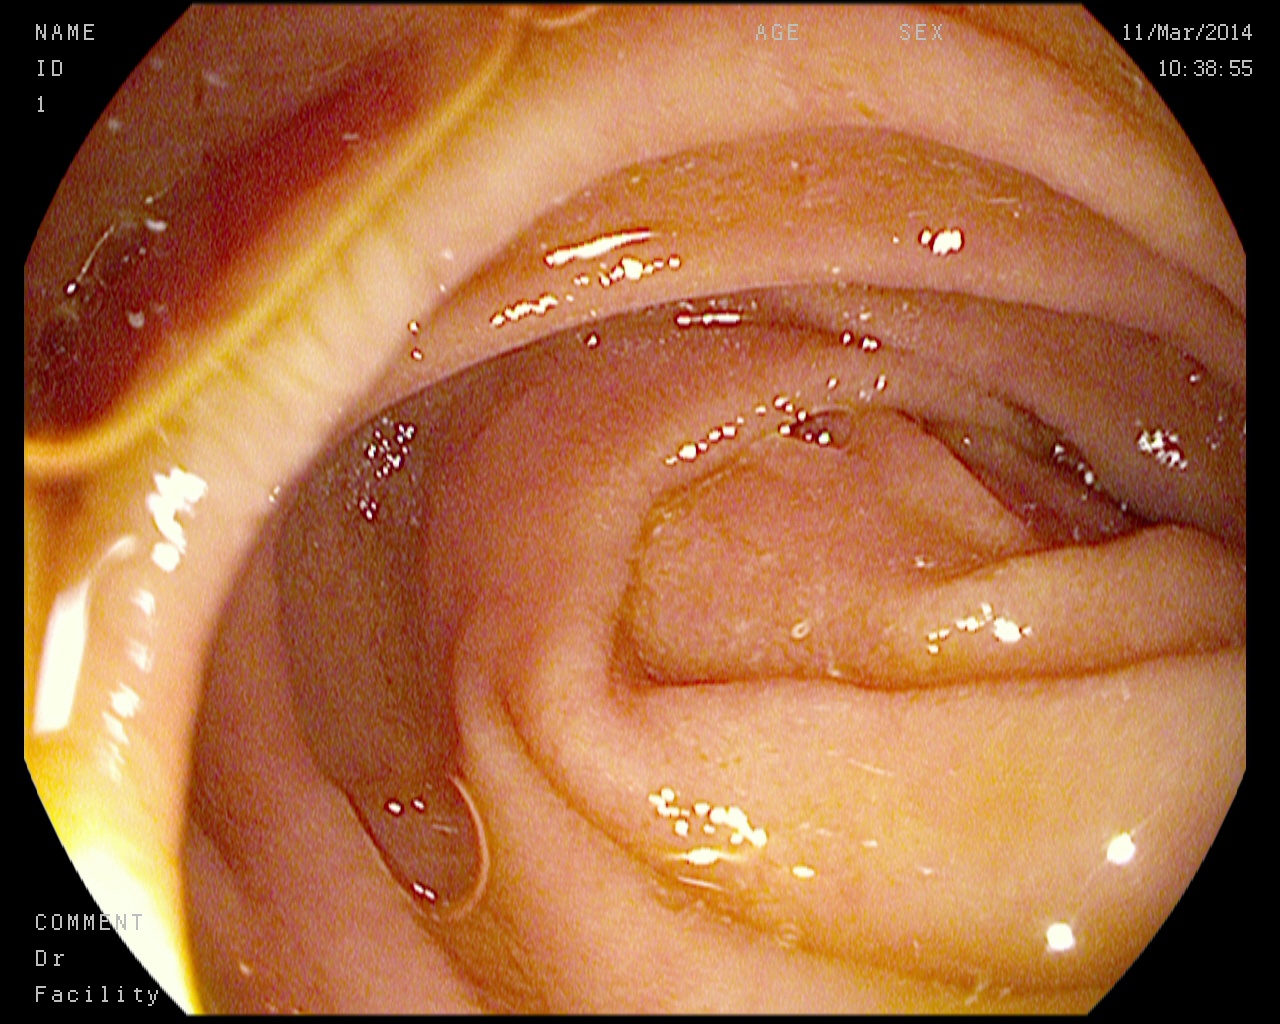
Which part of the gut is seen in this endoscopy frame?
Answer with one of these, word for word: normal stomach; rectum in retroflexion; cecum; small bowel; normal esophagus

small bowel